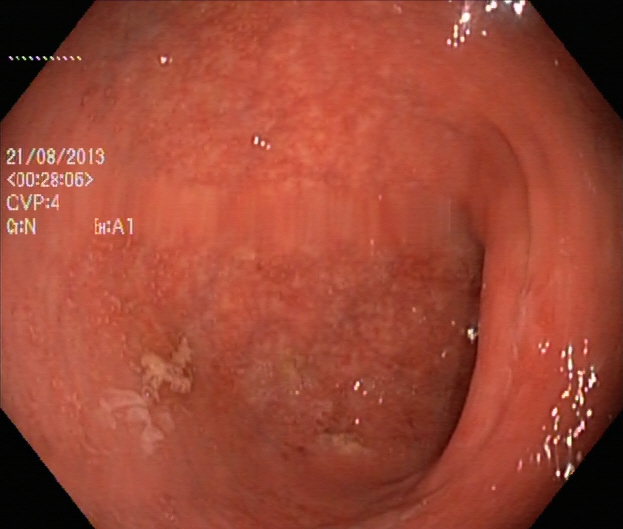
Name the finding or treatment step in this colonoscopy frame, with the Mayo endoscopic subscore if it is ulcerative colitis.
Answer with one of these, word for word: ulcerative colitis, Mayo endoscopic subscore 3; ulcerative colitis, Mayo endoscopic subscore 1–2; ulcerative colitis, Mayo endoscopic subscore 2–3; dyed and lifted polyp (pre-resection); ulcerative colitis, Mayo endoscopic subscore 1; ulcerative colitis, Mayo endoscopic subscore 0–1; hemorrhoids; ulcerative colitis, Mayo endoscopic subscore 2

ulcerative colitis, Mayo endoscopic subscore 1